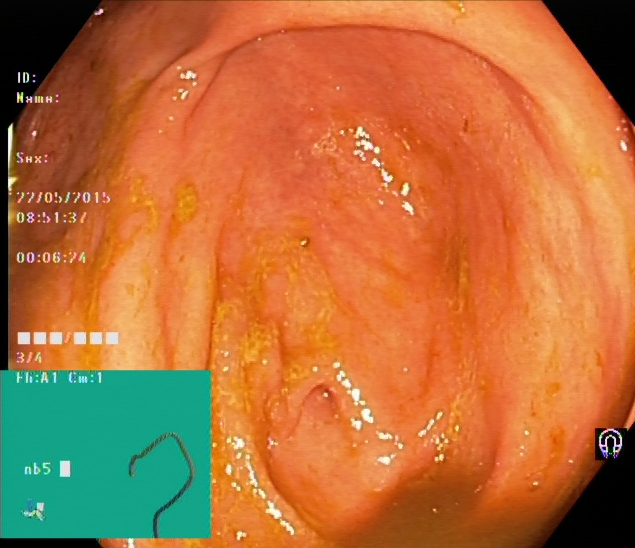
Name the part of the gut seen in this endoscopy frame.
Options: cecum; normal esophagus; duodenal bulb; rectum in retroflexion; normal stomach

cecum